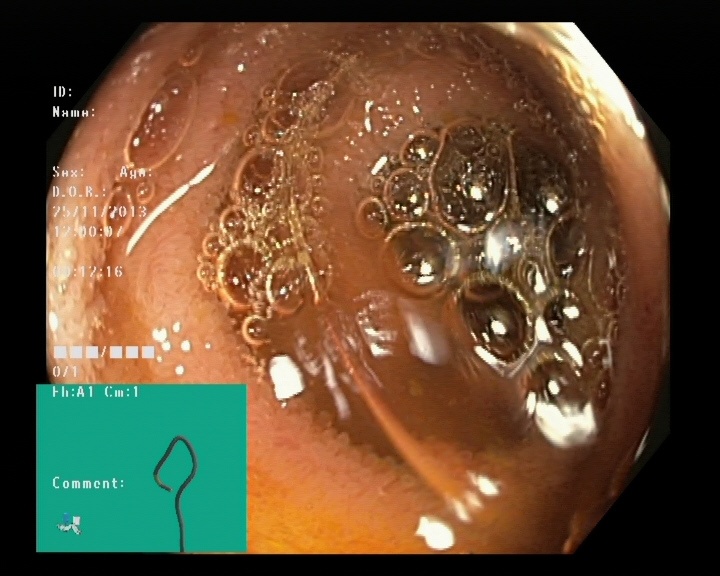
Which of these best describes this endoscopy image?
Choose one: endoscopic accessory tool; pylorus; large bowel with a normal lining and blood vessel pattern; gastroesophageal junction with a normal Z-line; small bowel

large bowel with a normal lining and blood vessel pattern